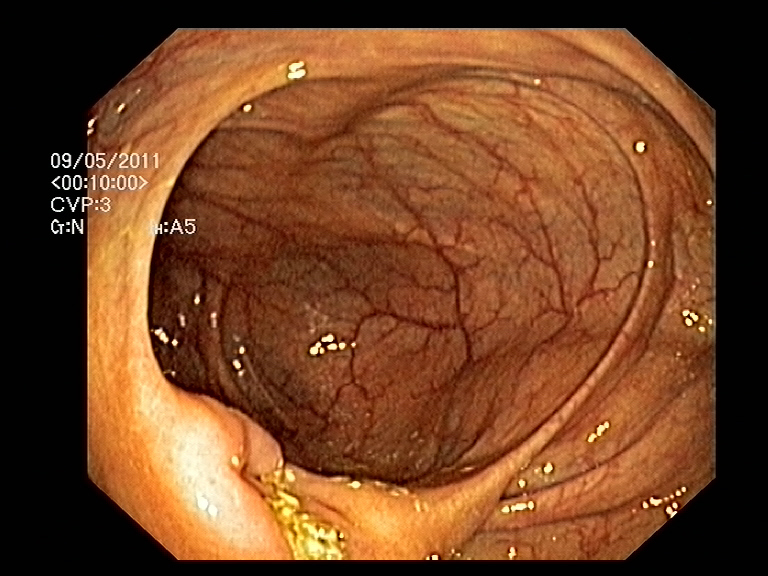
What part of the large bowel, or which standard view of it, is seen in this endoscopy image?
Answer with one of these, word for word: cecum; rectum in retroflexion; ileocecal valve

ileocecal valve